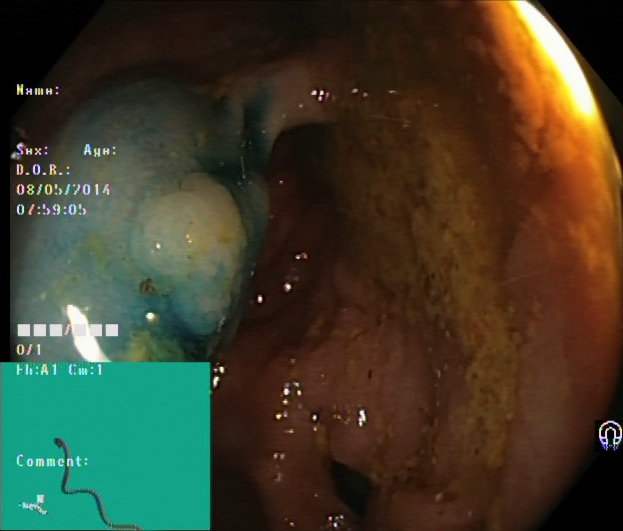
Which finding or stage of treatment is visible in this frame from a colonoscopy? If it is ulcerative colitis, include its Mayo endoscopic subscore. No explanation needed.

dyed and lifted polyp (pre-resection)